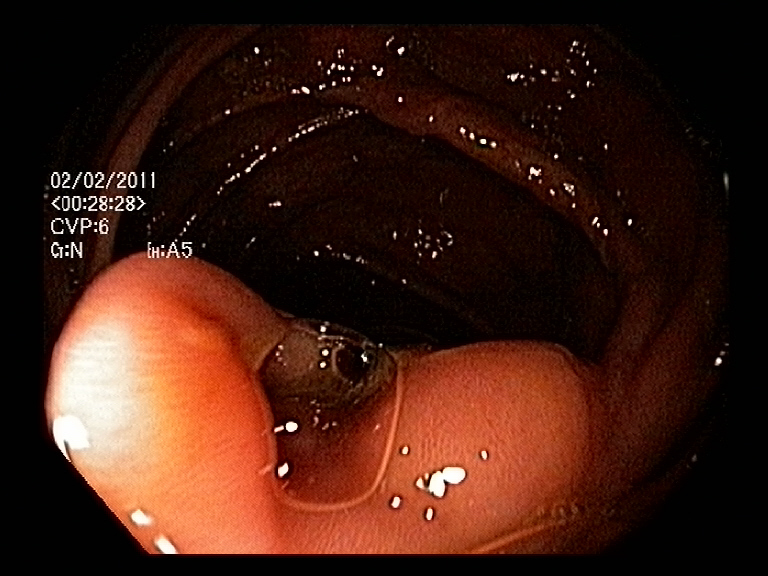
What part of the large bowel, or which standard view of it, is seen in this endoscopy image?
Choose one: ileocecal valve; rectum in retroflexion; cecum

ileocecal valve